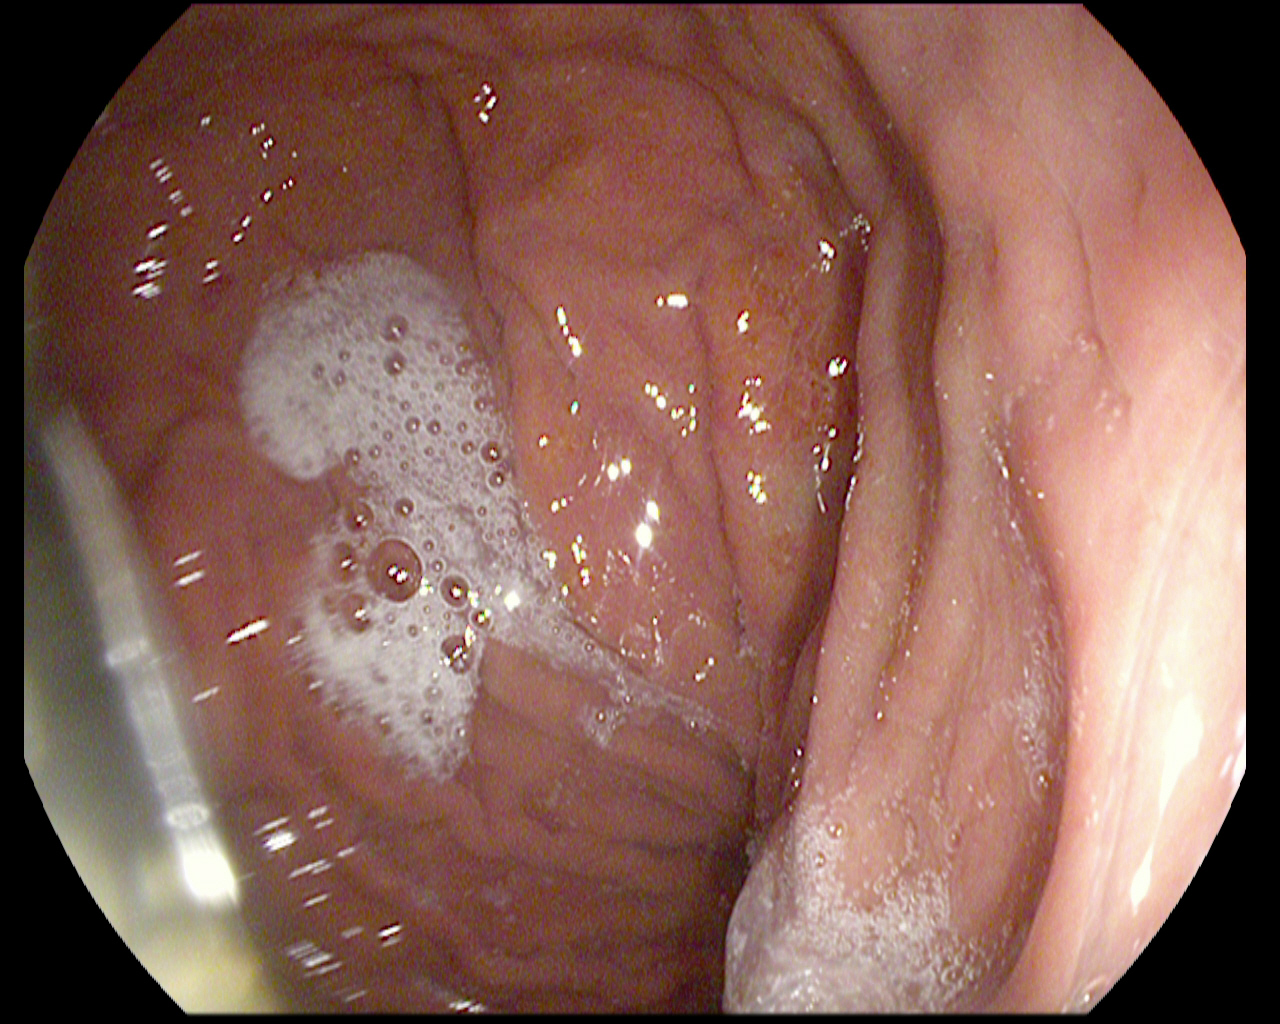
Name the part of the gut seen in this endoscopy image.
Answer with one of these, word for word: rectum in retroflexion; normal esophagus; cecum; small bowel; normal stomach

normal stomach